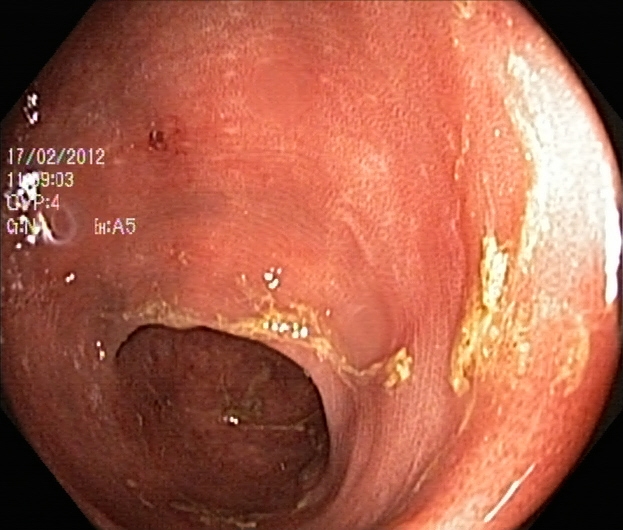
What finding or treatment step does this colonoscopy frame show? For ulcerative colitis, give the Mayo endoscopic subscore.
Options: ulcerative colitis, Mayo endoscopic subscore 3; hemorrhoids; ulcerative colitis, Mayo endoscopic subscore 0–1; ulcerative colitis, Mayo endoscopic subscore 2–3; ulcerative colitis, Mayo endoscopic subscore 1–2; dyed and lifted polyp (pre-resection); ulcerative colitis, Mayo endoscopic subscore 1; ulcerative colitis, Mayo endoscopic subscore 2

ulcerative colitis, Mayo endoscopic subscore 2